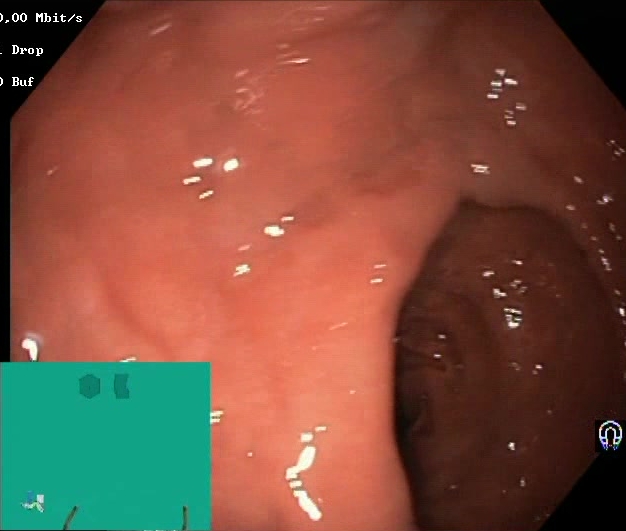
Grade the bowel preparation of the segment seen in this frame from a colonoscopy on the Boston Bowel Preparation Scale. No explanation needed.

Boston Bowel Preparation Scale score 2–3 (adequate preparation)